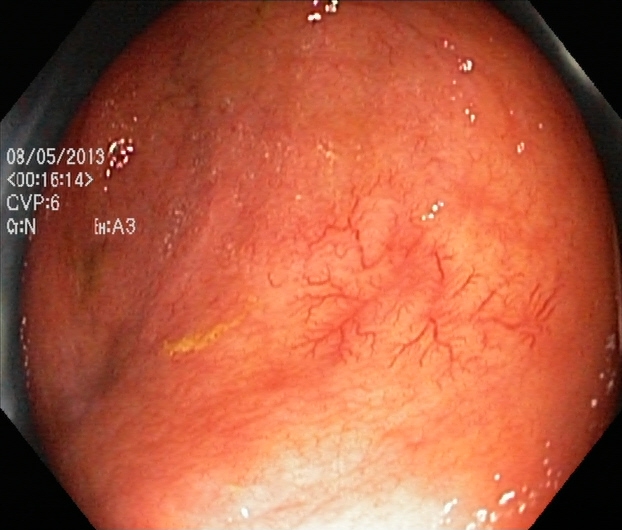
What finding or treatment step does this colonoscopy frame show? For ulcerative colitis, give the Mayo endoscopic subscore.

ulcerative colitis, Mayo endoscopic subscore 1